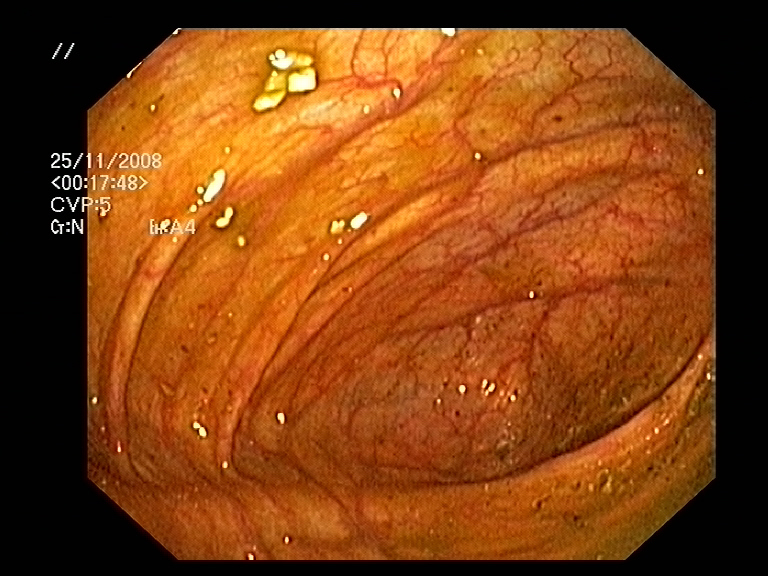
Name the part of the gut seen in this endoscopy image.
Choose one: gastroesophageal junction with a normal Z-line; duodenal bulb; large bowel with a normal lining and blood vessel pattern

large bowel with a normal lining and blood vessel pattern